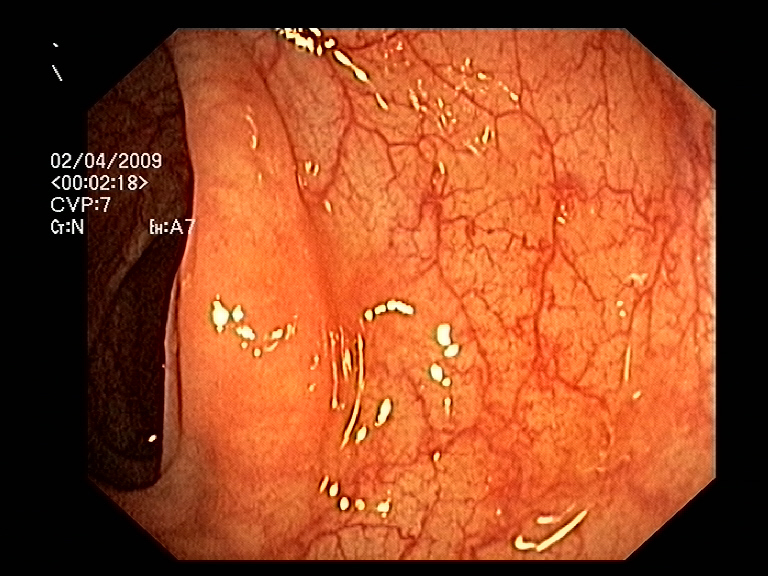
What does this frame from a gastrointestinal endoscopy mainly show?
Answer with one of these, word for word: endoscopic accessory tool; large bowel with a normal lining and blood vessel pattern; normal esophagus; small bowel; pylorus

large bowel with a normal lining and blood vessel pattern